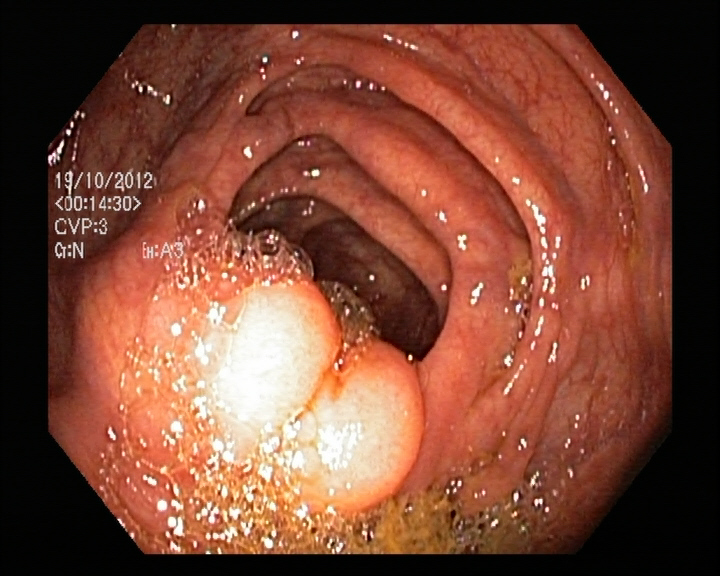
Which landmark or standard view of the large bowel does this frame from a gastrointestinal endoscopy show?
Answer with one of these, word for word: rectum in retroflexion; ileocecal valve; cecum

ileocecal valve